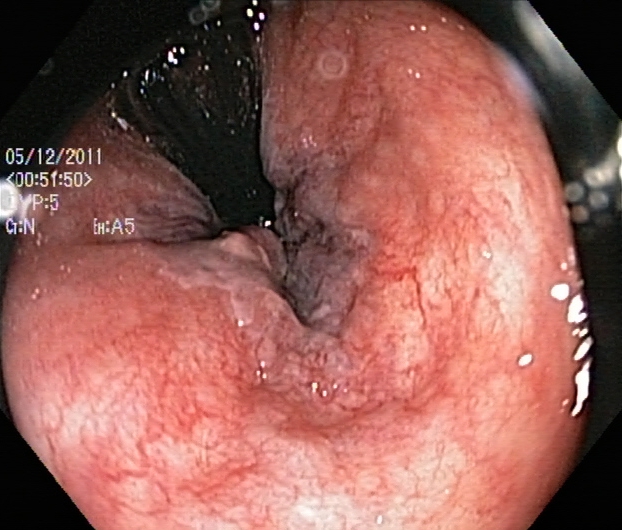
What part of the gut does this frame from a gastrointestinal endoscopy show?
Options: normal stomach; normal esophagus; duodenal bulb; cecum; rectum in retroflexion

rectum in retroflexion